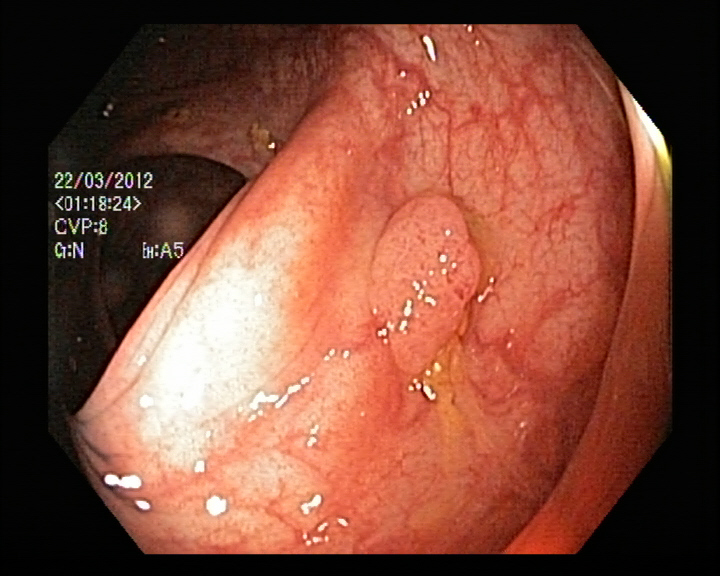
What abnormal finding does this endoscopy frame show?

colon polyp